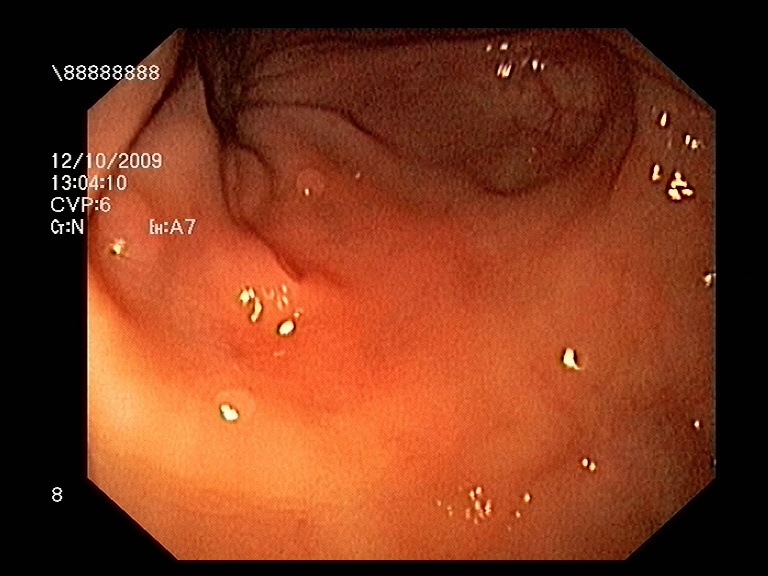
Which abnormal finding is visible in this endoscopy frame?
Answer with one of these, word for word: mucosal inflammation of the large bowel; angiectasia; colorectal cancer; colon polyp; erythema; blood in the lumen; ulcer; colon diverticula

colon polyp